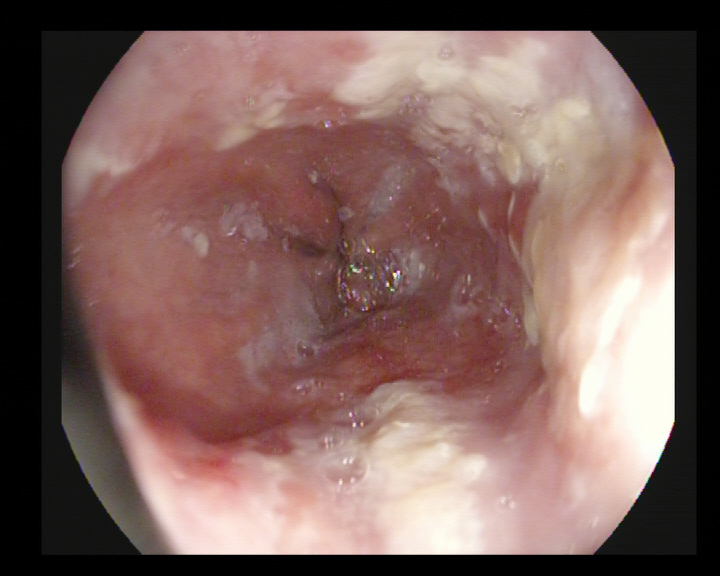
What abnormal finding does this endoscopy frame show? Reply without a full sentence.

esophagitis